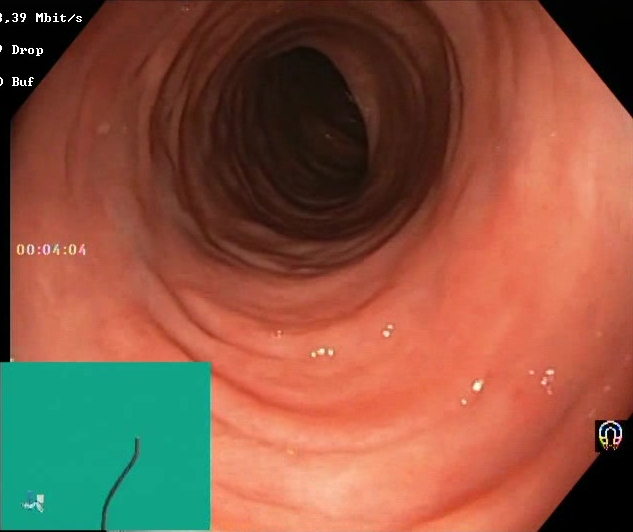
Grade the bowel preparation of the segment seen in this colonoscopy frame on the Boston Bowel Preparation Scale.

Boston Bowel Preparation Scale score 2–3 (adequate preparation)